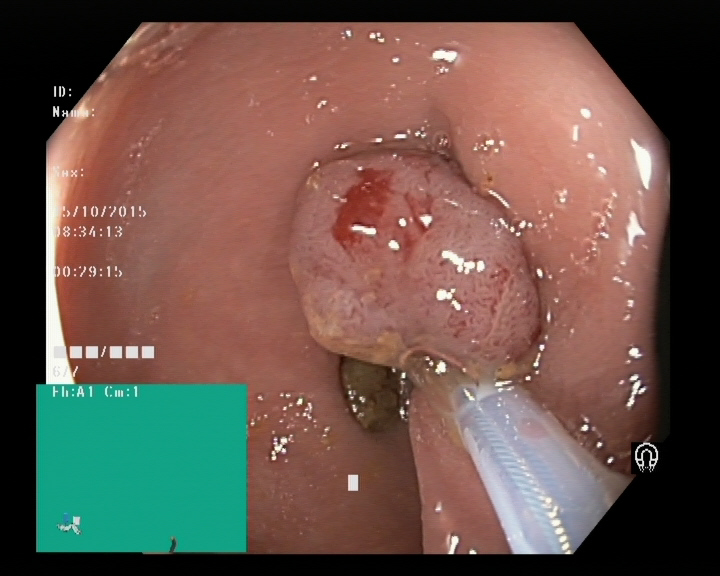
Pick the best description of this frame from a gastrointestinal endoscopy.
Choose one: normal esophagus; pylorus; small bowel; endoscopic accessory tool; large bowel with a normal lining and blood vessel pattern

endoscopic accessory tool